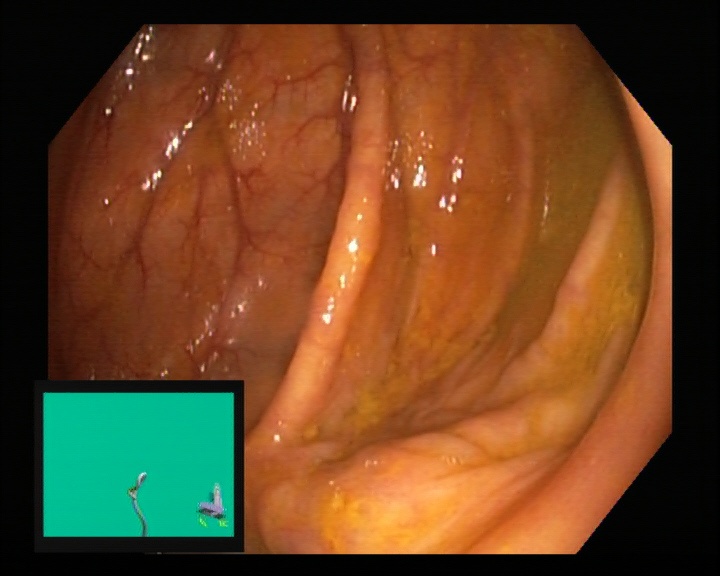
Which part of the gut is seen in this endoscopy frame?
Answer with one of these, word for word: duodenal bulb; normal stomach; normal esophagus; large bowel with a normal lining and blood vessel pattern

large bowel with a normal lining and blood vessel pattern